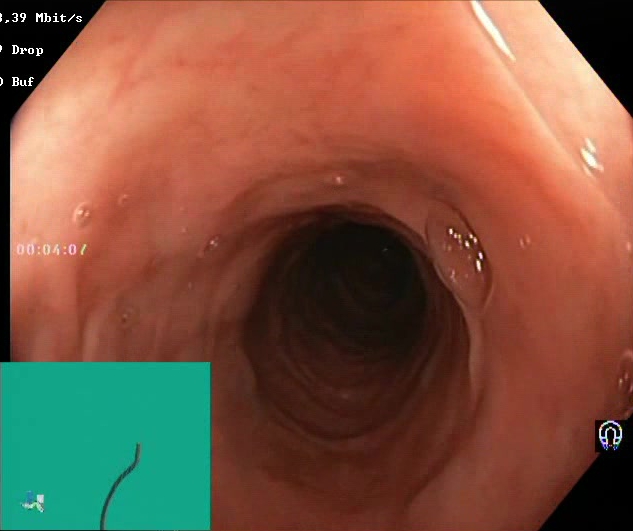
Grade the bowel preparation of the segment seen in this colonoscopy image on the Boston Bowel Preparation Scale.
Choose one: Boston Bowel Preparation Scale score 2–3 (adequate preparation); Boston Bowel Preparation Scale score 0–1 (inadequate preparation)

Boston Bowel Preparation Scale score 2–3 (adequate preparation)